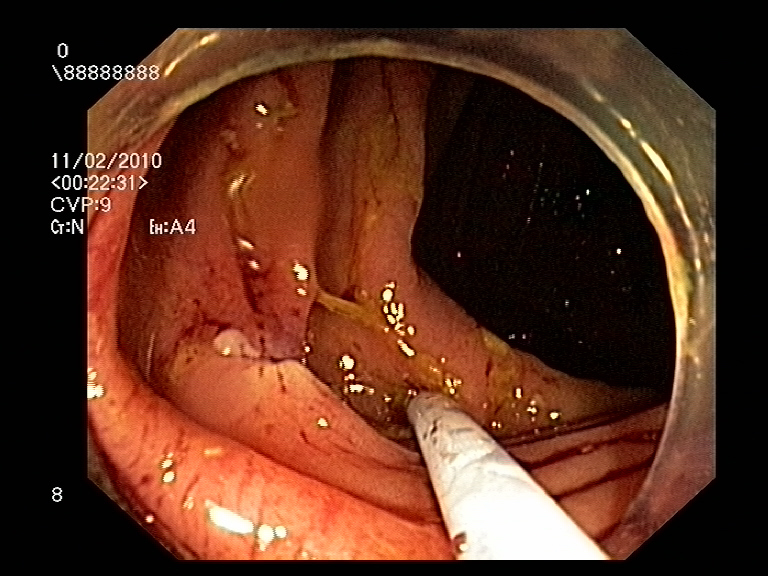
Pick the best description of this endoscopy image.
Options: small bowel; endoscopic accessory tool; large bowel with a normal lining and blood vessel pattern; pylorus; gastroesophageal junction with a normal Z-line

endoscopic accessory tool